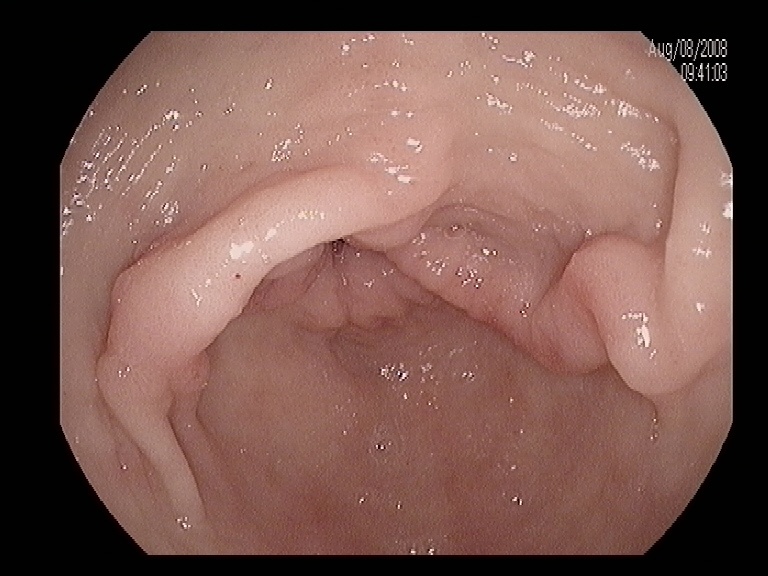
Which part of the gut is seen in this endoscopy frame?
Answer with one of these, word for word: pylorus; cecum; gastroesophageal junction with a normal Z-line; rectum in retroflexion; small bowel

pylorus